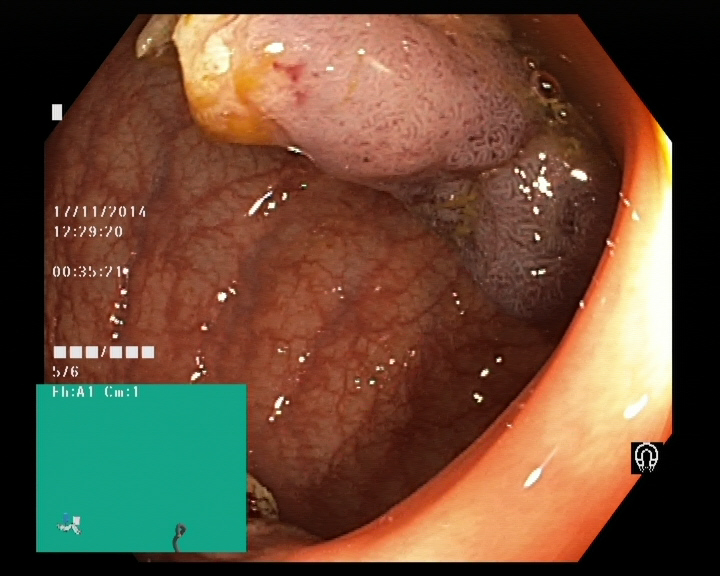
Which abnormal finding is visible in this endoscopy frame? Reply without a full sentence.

colon polyp